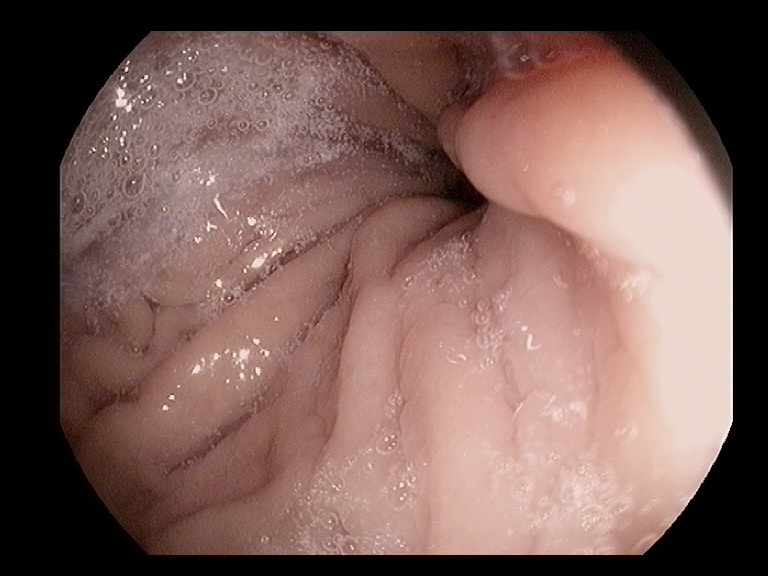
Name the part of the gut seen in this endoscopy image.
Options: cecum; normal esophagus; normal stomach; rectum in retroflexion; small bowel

normal stomach